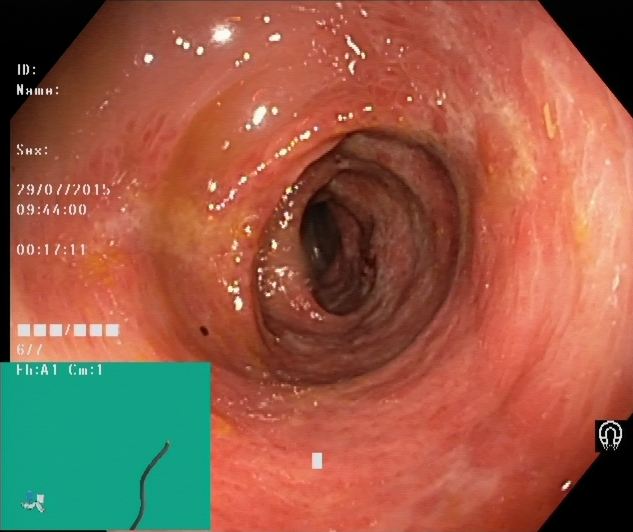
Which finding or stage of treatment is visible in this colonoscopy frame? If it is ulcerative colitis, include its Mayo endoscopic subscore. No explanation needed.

ulcerative colitis, Mayo endoscopic subscore 2